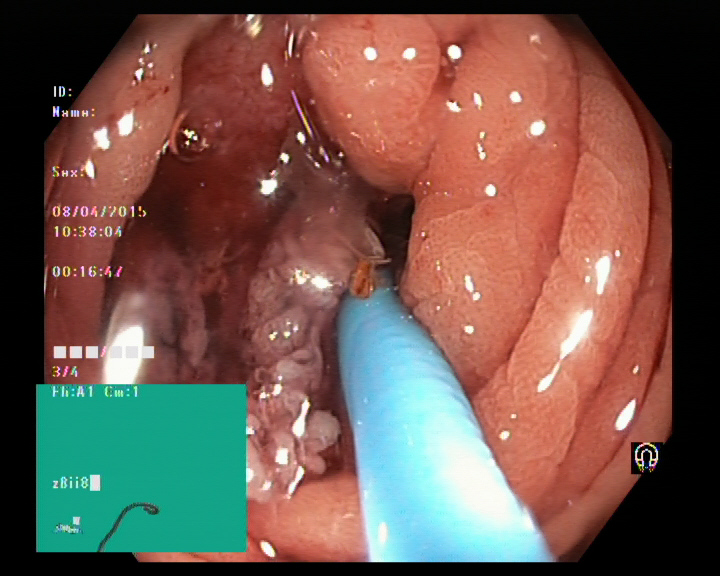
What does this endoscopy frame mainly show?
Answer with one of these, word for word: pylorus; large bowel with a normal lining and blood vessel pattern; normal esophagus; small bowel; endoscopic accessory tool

endoscopic accessory tool